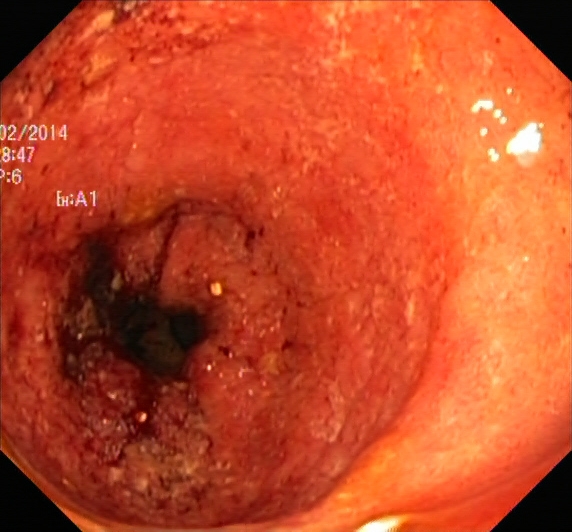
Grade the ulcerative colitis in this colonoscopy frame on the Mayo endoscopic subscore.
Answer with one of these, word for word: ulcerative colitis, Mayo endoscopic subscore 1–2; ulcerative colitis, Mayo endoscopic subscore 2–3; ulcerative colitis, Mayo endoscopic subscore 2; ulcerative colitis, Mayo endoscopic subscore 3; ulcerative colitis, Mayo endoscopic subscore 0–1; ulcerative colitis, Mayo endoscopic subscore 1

ulcerative colitis, Mayo endoscopic subscore 2–3